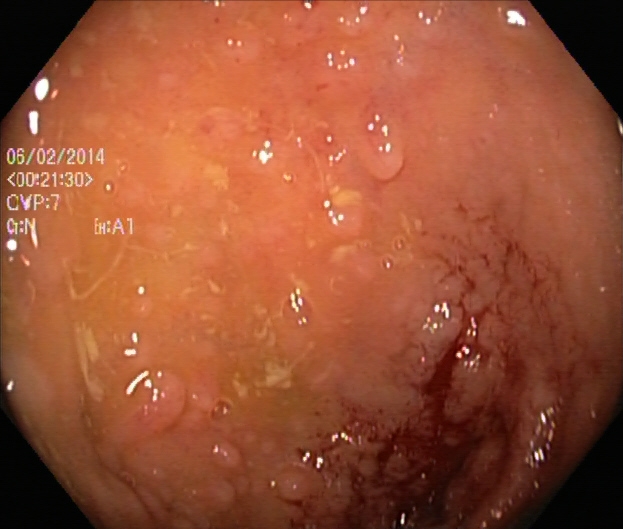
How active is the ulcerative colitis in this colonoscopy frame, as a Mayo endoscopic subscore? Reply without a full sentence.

ulcerative colitis, Mayo endoscopic subscore 2